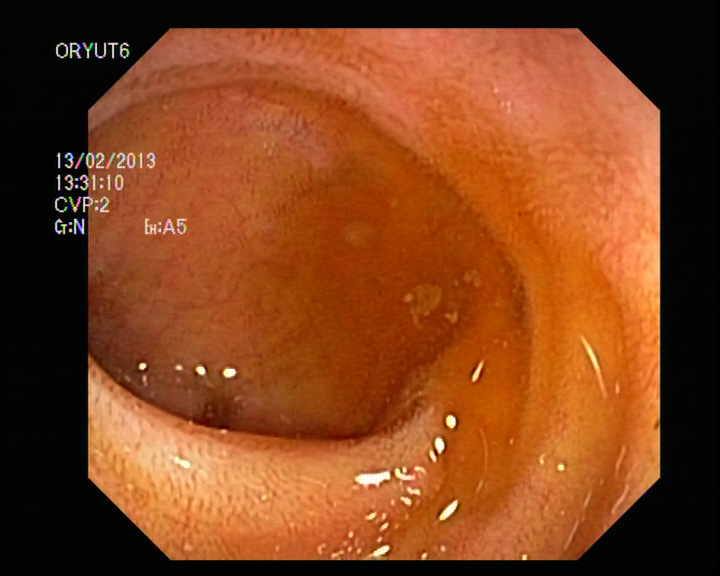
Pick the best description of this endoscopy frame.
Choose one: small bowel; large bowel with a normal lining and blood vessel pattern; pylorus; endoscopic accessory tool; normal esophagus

small bowel